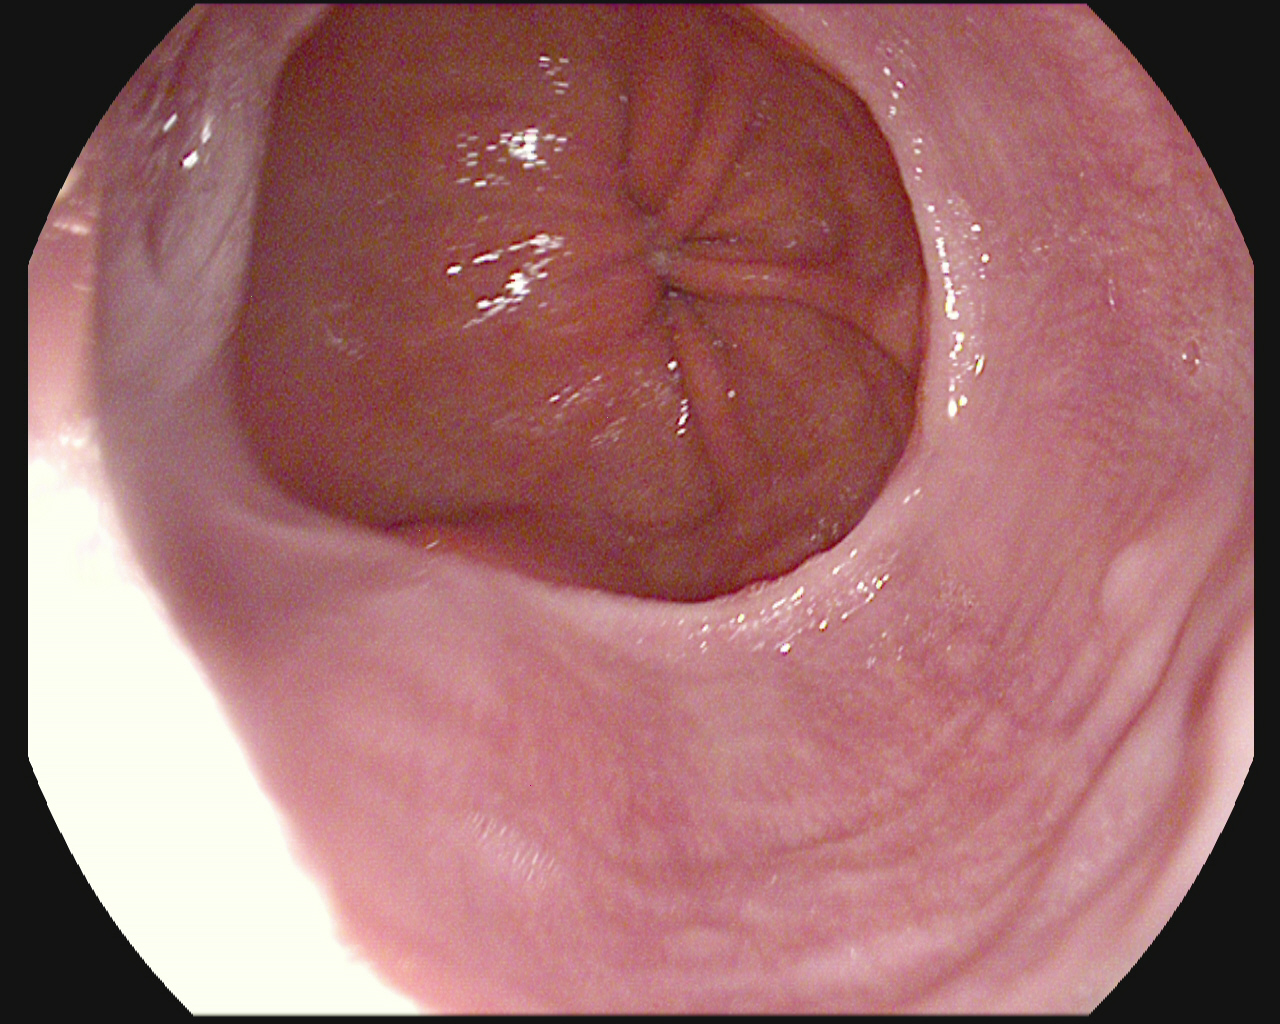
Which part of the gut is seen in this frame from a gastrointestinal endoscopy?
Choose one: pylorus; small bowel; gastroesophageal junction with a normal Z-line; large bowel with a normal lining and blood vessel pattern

gastroesophageal junction with a normal Z-line